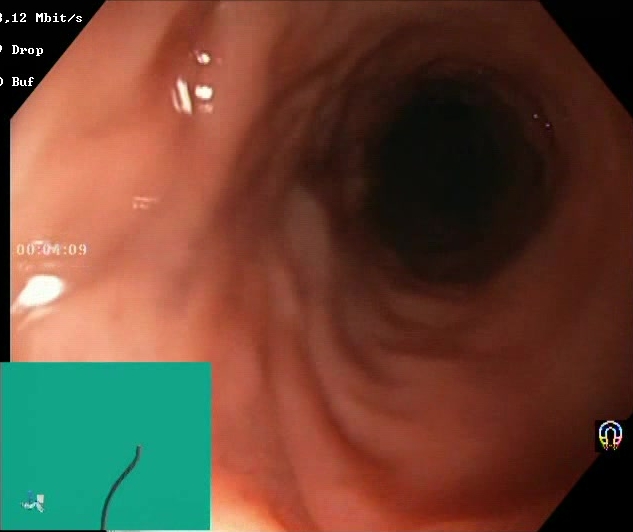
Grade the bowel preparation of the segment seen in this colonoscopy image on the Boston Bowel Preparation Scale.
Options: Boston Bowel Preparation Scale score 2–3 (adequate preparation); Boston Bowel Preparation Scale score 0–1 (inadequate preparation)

Boston Bowel Preparation Scale score 2–3 (adequate preparation)